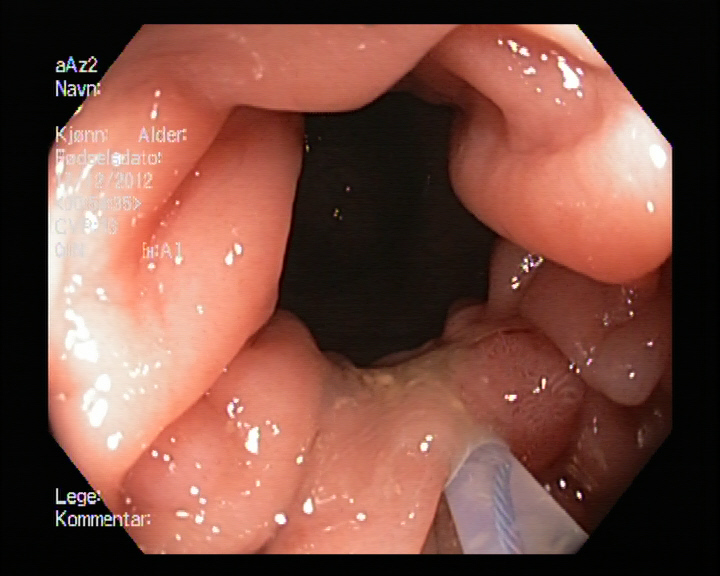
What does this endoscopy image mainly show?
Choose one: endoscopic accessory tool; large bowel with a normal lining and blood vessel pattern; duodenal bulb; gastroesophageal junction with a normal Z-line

endoscopic accessory tool